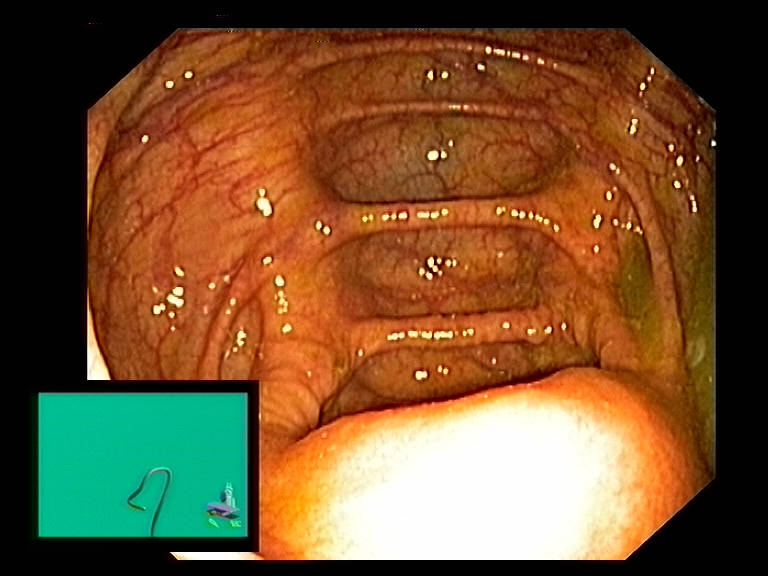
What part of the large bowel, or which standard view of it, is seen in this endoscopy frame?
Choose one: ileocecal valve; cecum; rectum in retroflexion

ileocecal valve